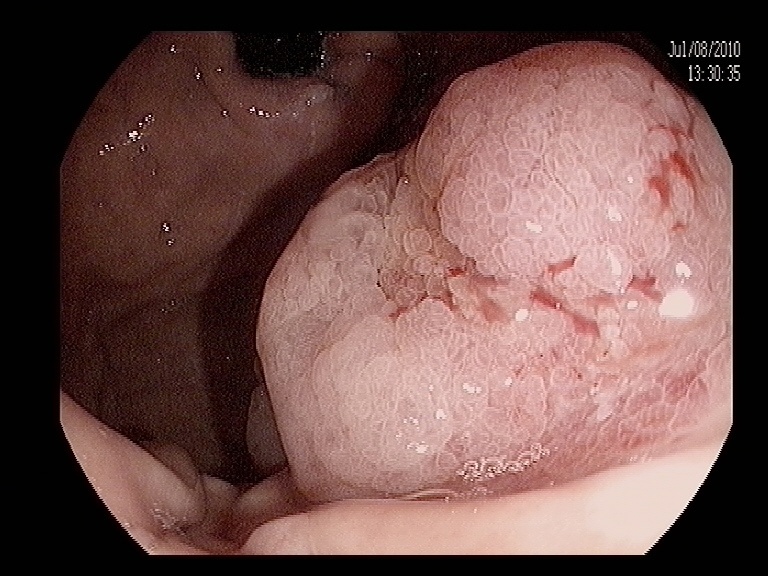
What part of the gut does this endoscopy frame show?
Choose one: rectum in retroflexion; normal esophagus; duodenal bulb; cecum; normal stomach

normal stomach